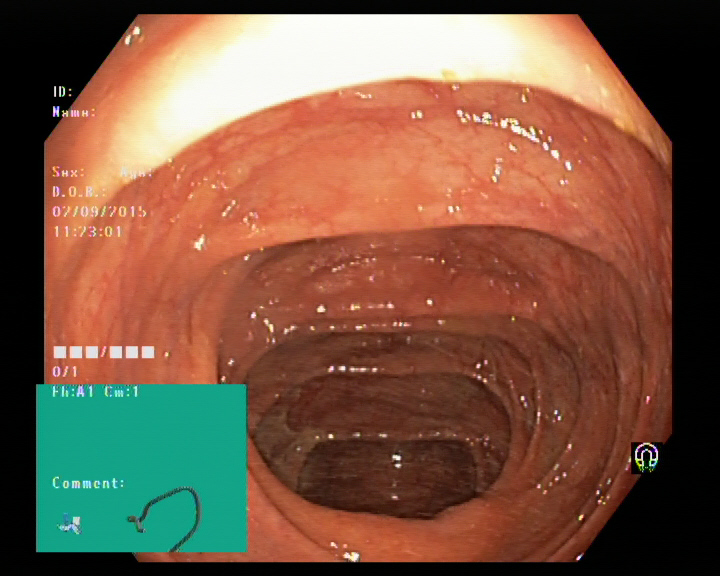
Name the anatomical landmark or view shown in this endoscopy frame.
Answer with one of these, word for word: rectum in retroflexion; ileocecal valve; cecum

ileocecal valve